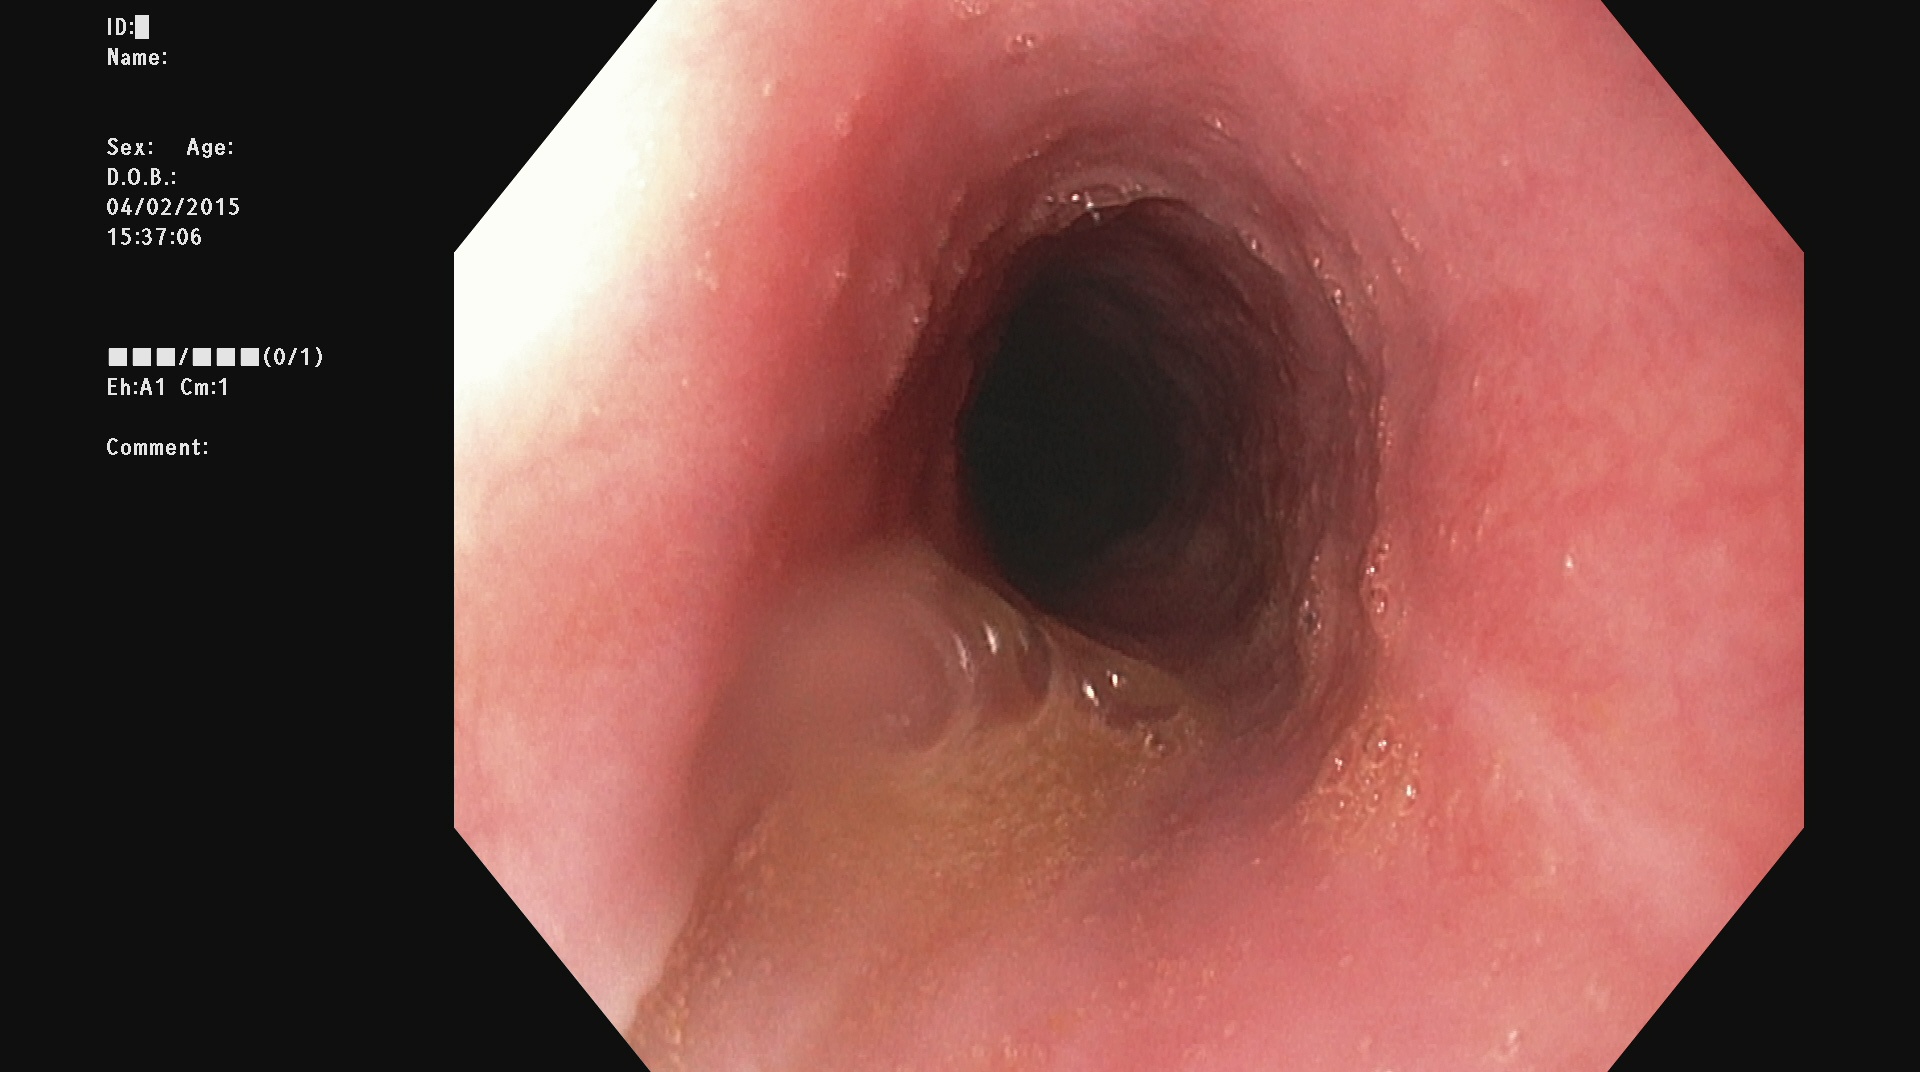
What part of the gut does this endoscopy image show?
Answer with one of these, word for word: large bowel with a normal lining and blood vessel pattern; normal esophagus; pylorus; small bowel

normal esophagus